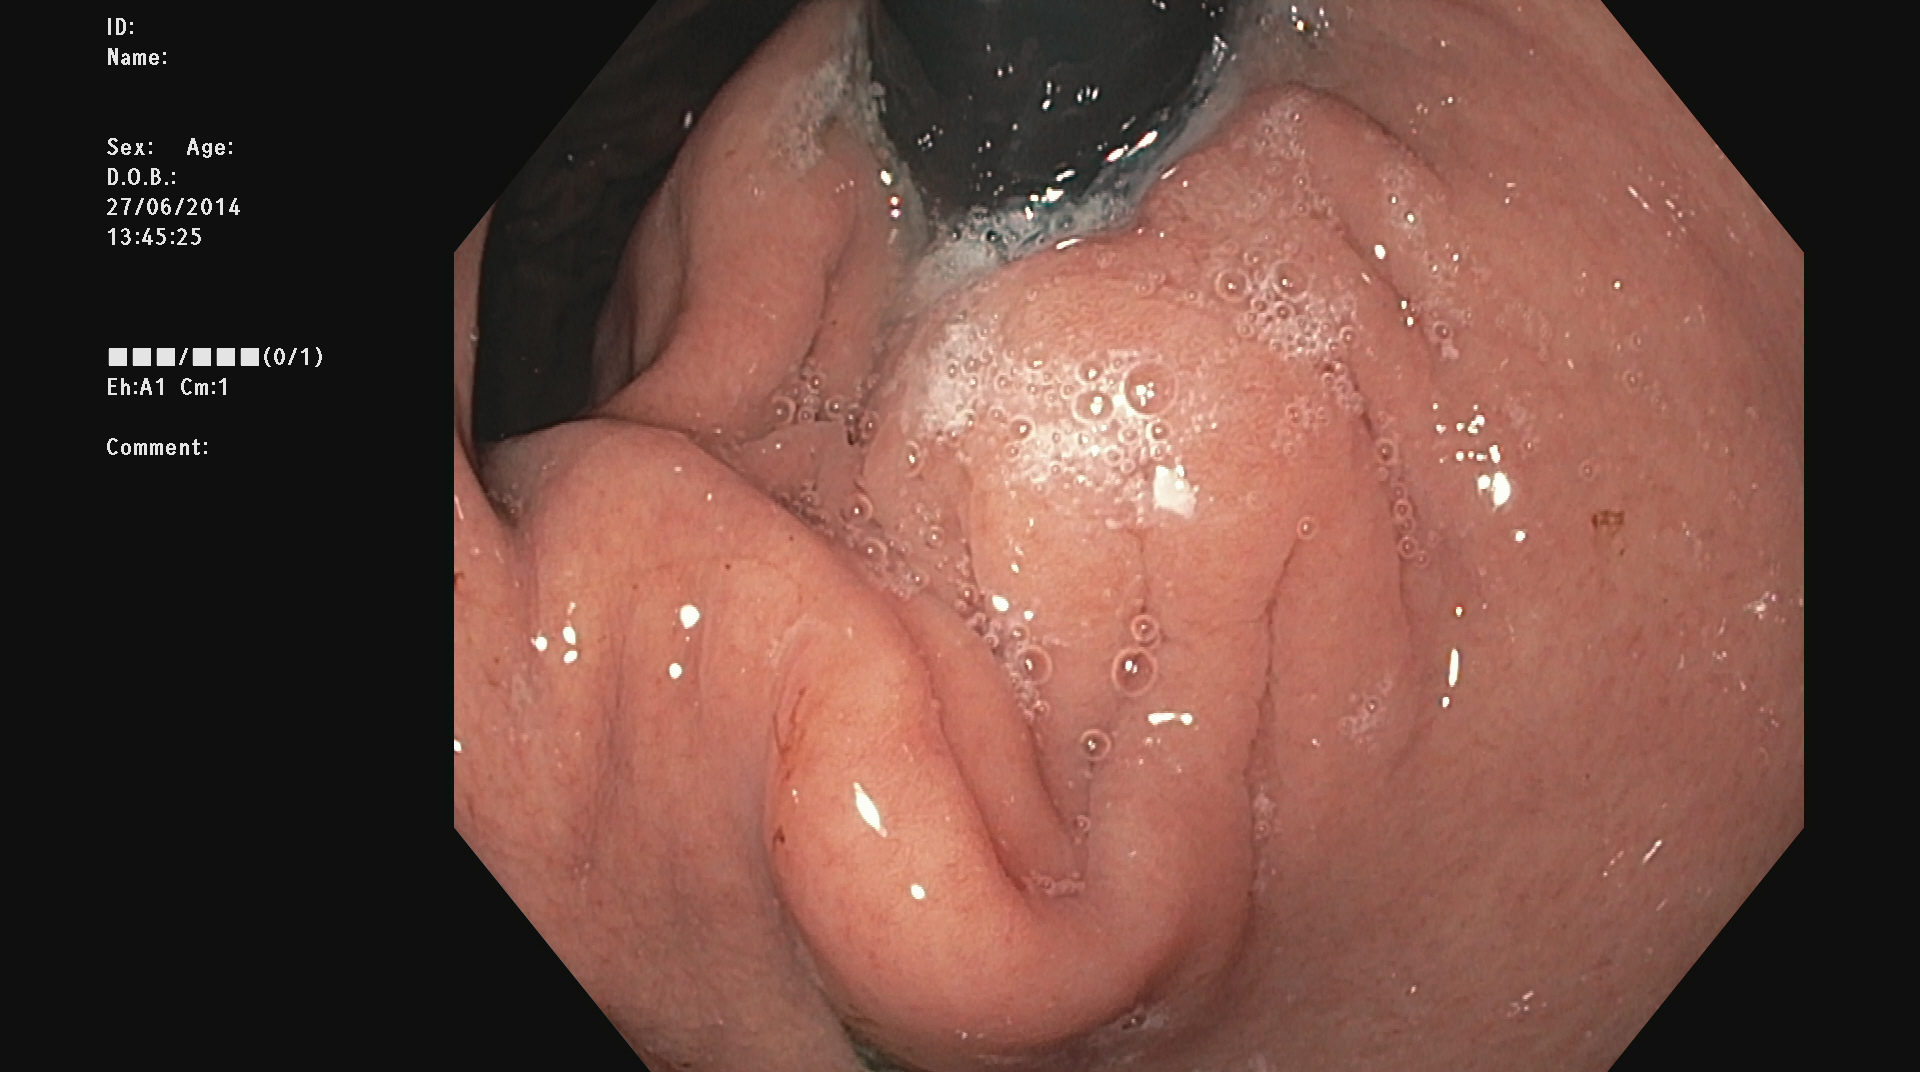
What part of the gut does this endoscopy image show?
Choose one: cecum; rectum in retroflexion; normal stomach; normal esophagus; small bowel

normal stomach